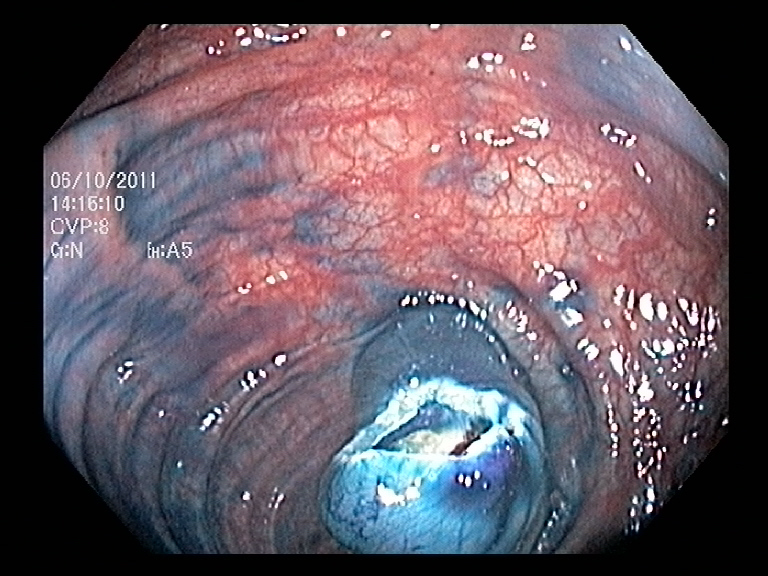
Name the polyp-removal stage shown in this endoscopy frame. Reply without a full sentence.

dyed resection margin (post-polypectomy)